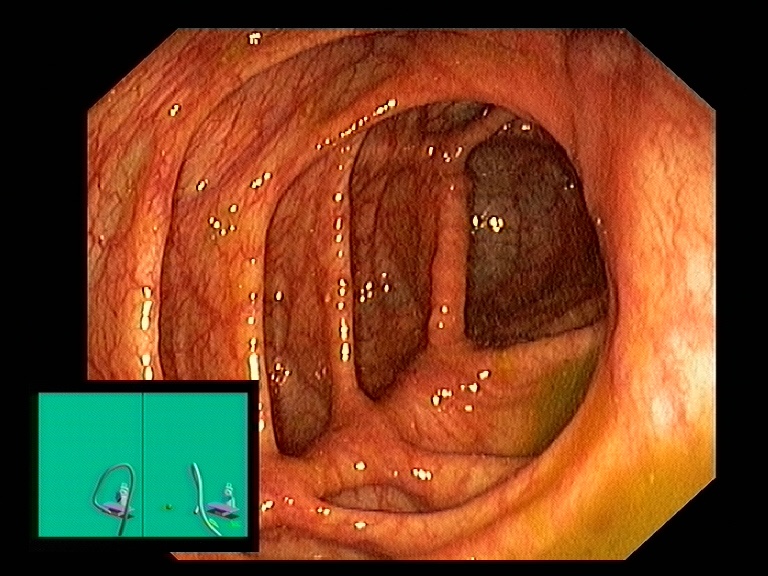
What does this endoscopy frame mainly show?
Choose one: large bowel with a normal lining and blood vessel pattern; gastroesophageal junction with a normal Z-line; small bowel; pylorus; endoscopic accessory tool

large bowel with a normal lining and blood vessel pattern